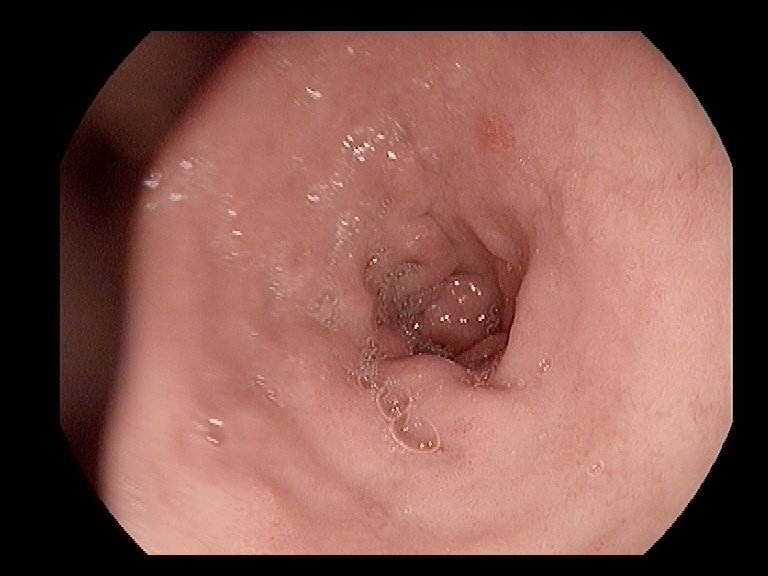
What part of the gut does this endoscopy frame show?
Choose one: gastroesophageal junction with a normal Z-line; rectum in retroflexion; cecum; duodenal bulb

duodenal bulb